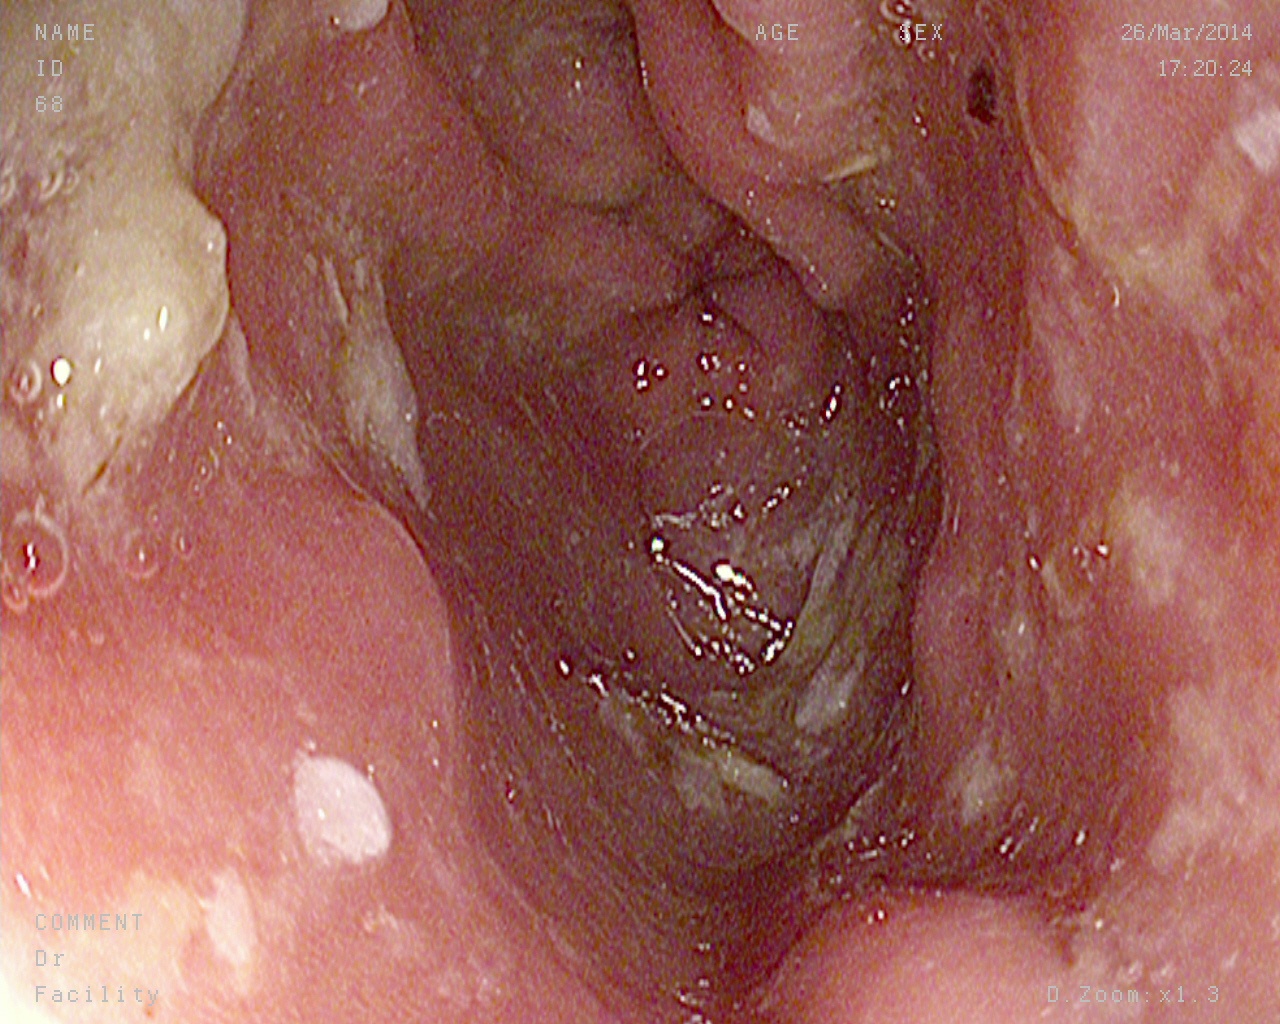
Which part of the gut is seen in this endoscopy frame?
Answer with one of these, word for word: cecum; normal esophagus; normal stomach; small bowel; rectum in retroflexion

normal stomach